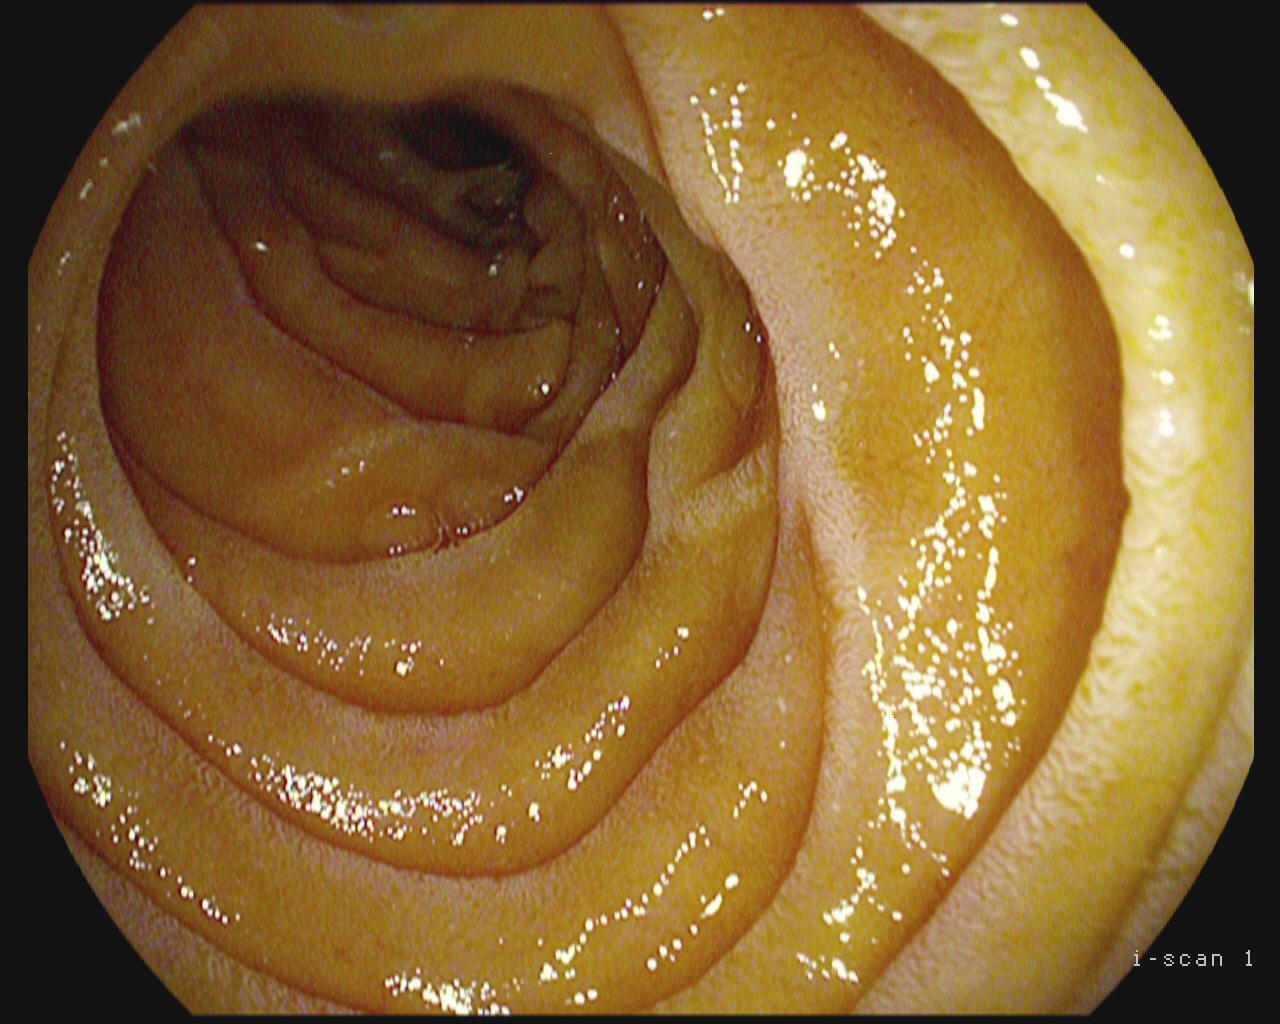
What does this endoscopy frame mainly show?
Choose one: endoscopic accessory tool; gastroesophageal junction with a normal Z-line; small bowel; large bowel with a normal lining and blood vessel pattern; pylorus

small bowel